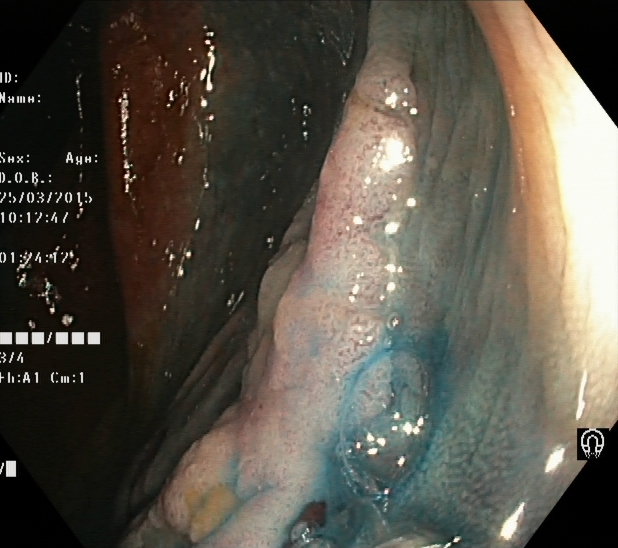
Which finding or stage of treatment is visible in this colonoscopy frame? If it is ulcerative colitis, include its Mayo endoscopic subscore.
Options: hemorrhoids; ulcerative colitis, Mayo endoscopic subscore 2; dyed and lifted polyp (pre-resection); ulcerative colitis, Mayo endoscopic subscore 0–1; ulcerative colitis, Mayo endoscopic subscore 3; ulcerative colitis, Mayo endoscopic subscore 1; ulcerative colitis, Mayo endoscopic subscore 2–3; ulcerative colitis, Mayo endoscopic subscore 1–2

dyed and lifted polyp (pre-resection)